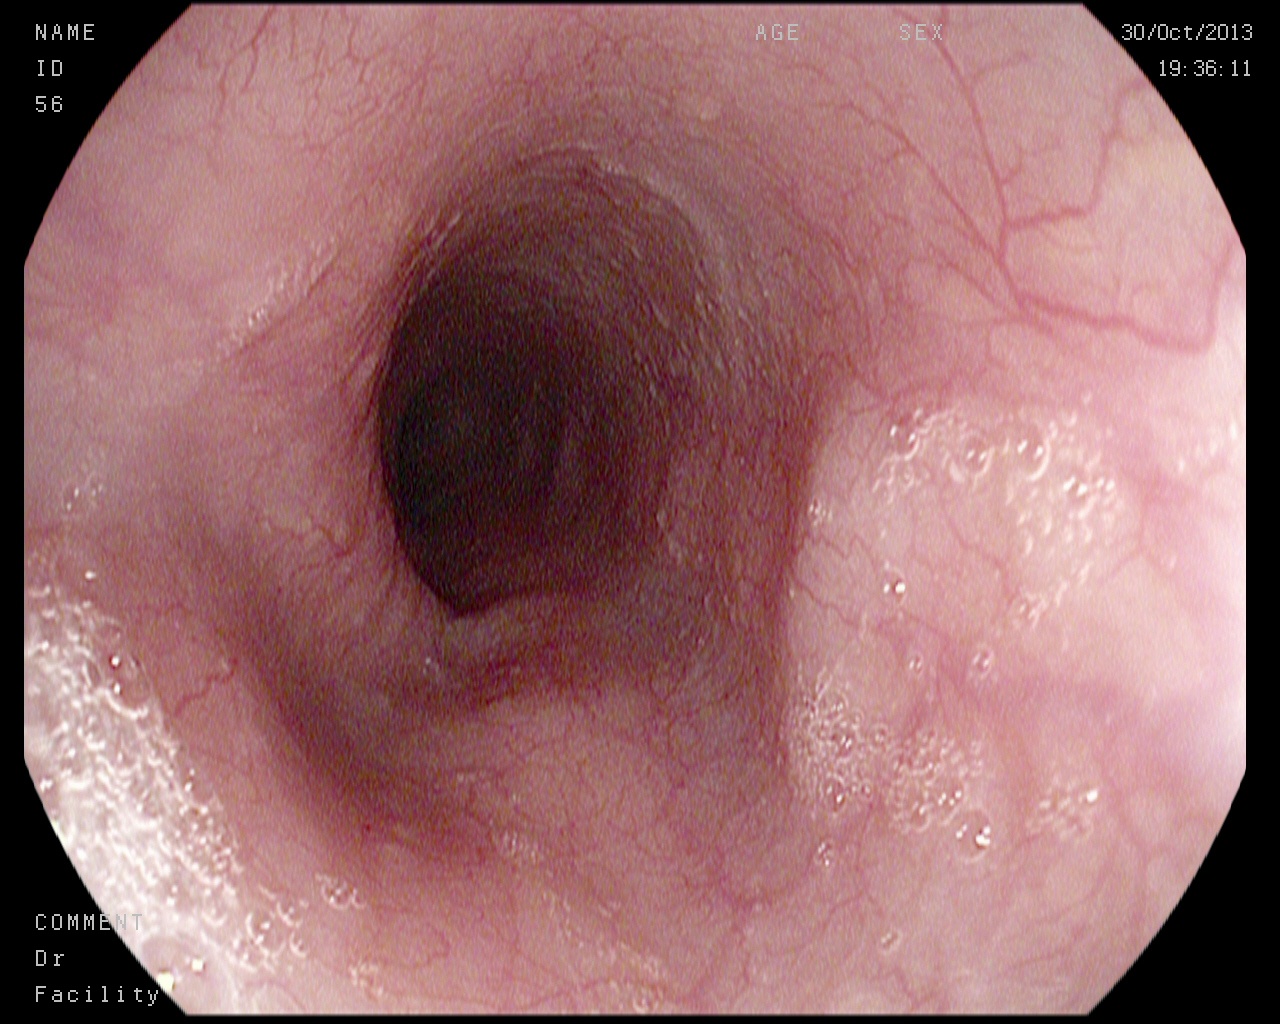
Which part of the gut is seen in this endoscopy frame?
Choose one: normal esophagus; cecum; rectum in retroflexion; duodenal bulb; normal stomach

normal esophagus